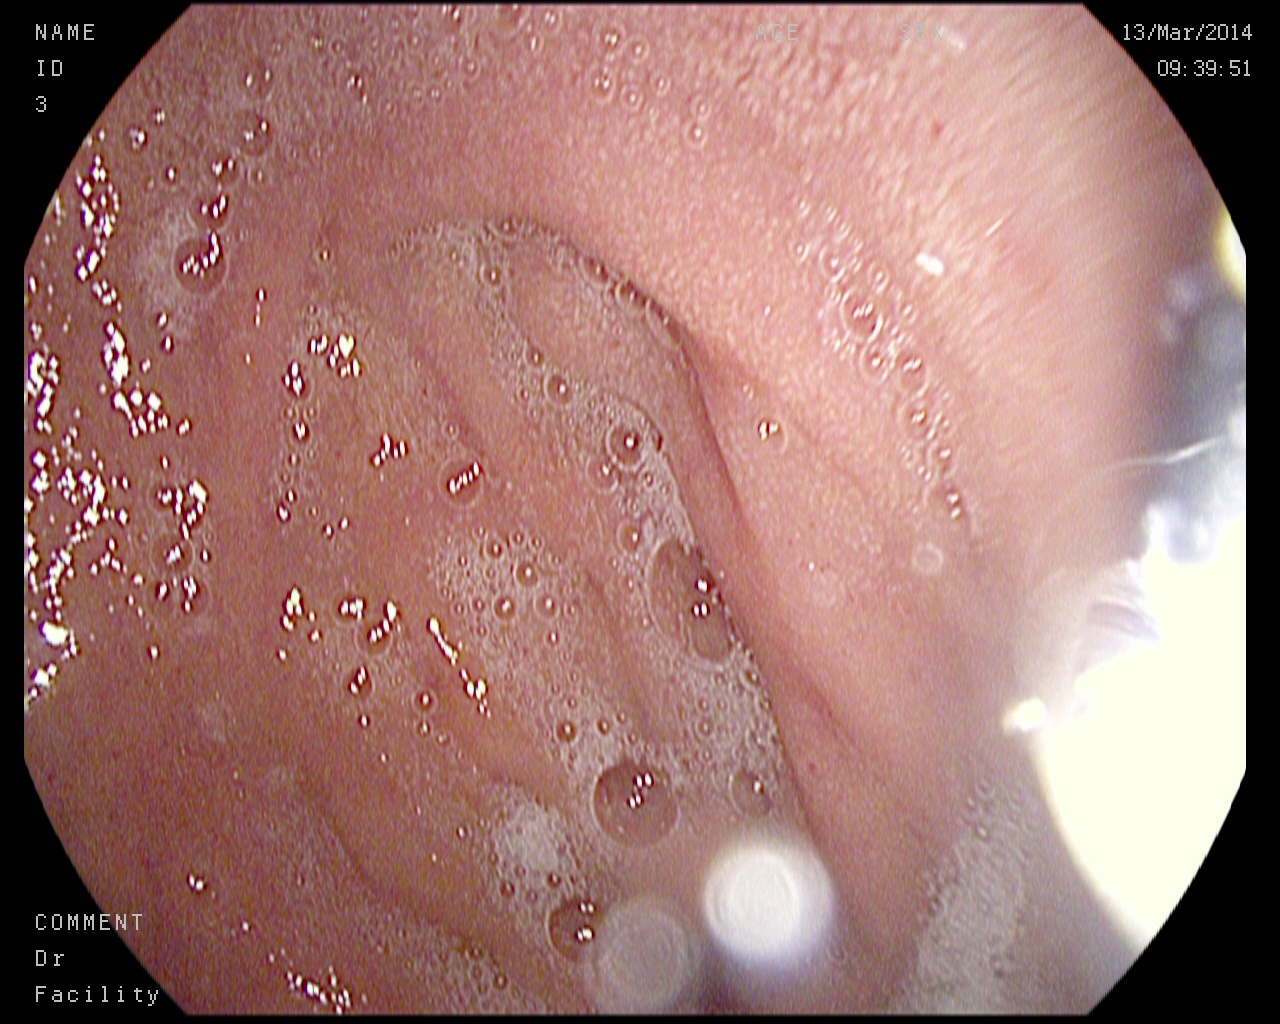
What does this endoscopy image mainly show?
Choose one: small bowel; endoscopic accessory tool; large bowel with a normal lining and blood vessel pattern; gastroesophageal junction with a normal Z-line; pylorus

small bowel